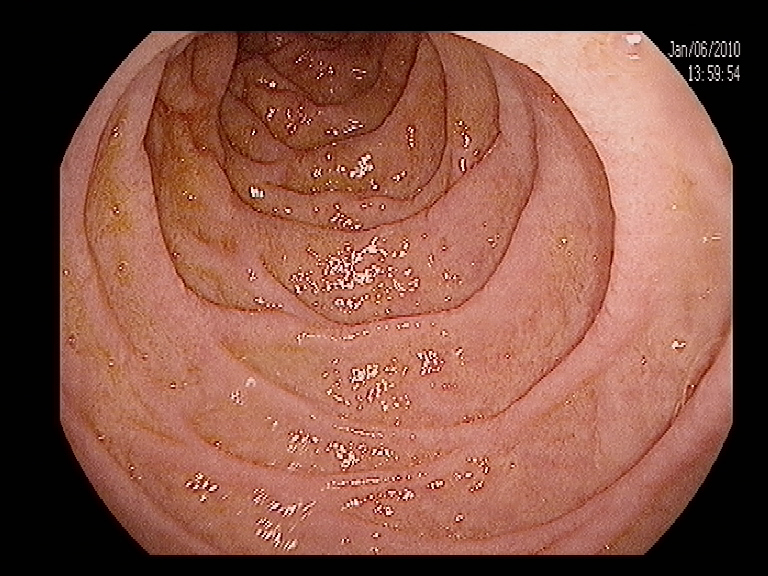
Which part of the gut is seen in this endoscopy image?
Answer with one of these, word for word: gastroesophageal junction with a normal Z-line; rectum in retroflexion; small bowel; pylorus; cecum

small bowel